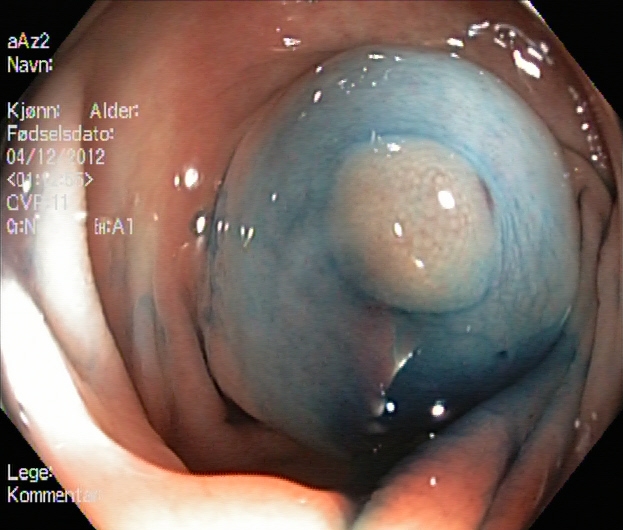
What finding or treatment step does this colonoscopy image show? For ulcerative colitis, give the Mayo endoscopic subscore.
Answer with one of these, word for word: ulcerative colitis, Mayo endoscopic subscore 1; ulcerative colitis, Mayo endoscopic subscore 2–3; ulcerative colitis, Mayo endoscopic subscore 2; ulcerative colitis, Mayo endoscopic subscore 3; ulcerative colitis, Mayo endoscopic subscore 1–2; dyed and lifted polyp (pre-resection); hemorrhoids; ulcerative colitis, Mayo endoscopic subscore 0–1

dyed and lifted polyp (pre-resection)